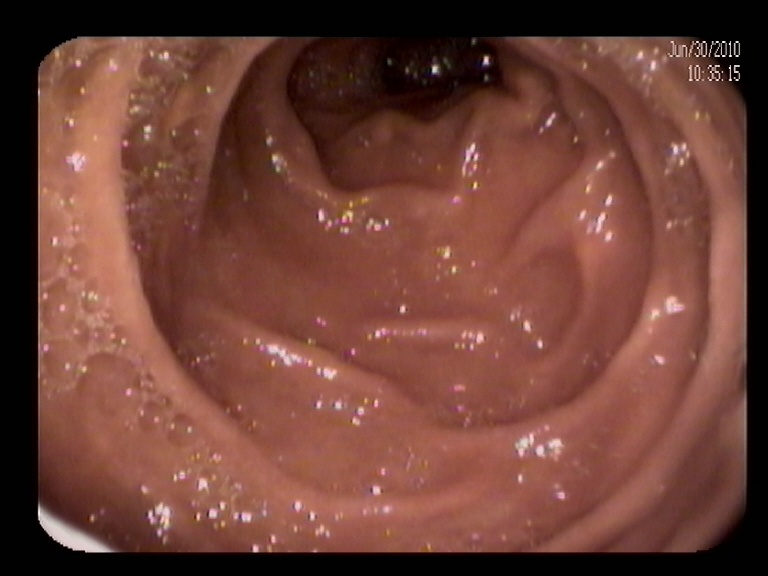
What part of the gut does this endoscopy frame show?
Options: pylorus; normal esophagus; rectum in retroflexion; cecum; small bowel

small bowel